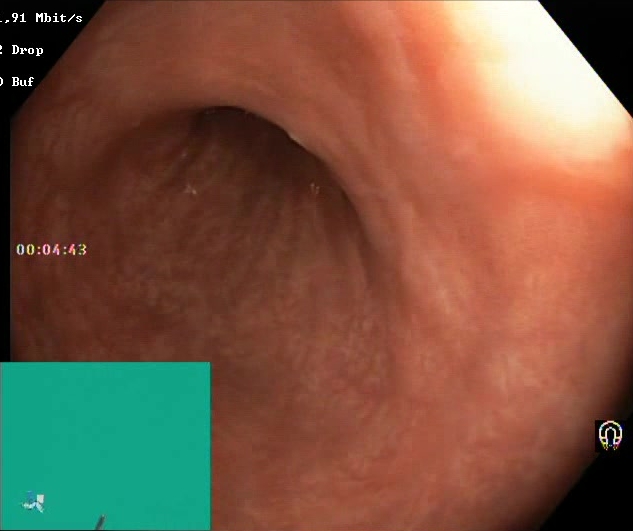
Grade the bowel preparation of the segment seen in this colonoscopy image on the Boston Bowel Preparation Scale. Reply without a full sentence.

Boston Bowel Preparation Scale score 2–3 (adequate preparation)